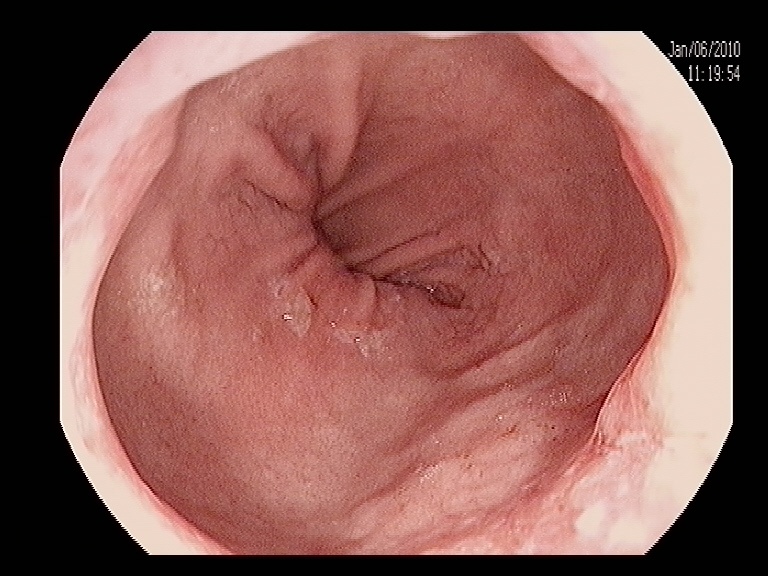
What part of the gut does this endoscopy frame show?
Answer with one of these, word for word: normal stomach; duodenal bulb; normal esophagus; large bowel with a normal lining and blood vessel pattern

normal stomach